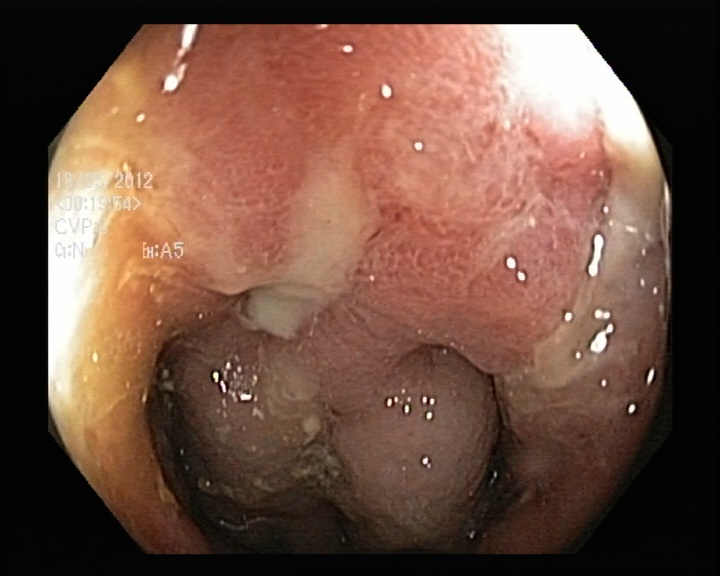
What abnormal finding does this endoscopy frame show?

colorectal cancer